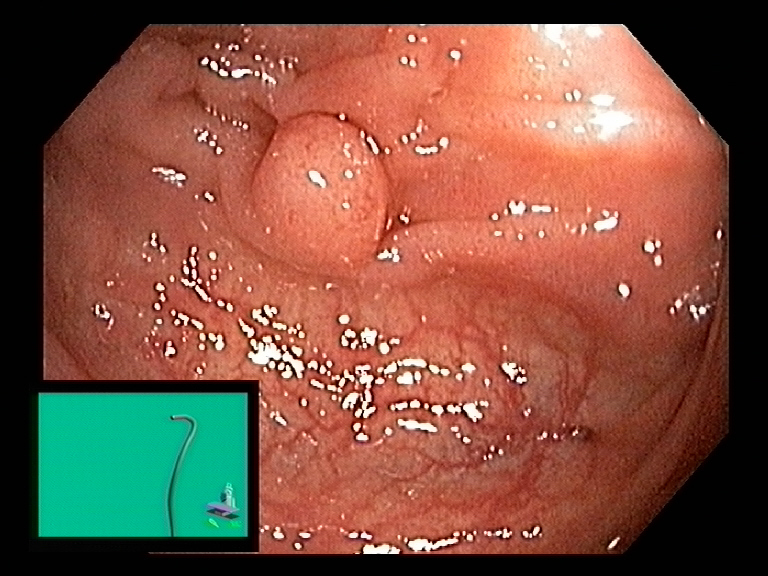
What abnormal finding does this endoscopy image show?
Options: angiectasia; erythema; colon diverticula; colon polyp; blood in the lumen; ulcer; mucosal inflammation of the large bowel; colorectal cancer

colon polyp